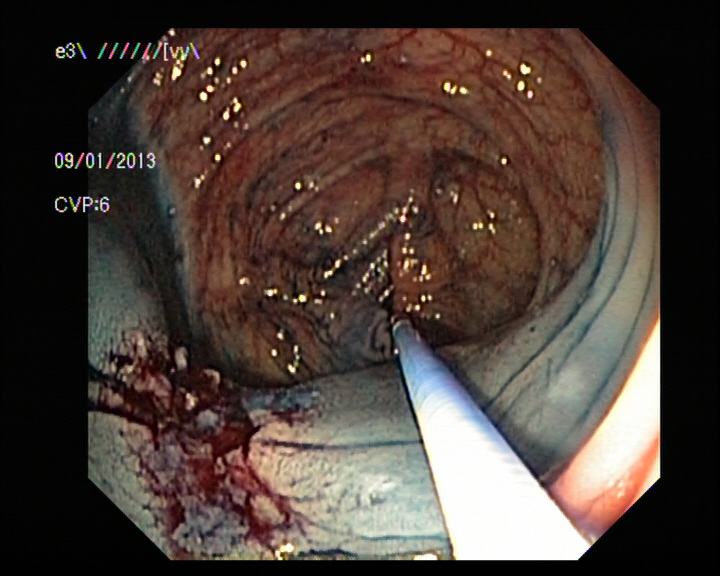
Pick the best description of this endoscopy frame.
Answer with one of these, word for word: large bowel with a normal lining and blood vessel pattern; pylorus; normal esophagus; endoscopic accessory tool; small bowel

endoscopic accessory tool